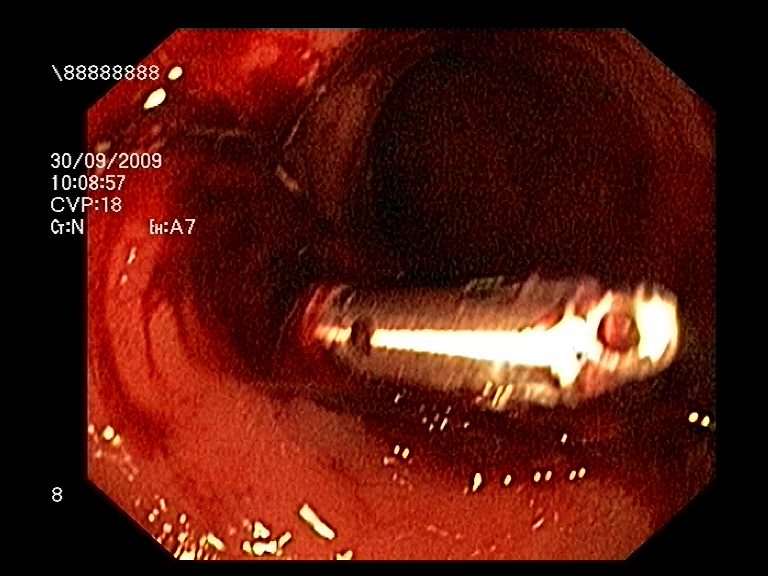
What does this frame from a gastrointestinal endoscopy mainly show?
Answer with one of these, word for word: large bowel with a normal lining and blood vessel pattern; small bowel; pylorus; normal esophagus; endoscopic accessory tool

endoscopic accessory tool